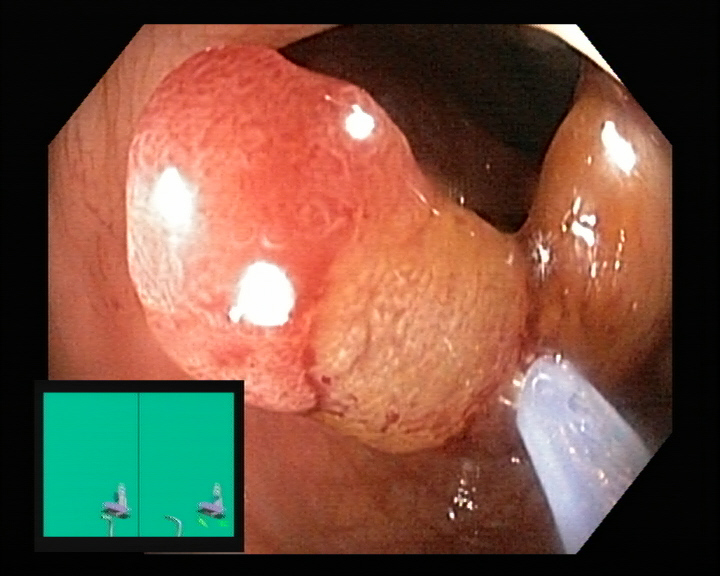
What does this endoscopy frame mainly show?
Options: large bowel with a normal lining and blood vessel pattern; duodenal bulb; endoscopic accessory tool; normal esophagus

endoscopic accessory tool